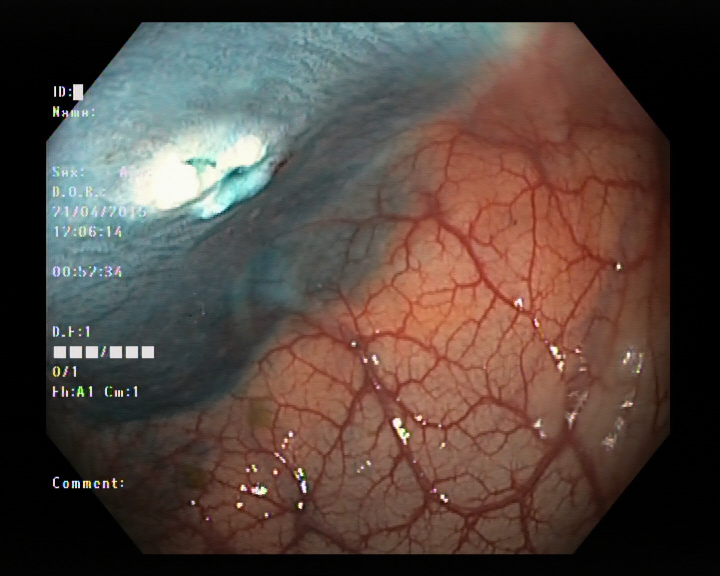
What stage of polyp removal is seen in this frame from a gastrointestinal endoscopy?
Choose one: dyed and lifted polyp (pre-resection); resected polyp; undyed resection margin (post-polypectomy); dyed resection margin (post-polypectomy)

dyed resection margin (post-polypectomy)